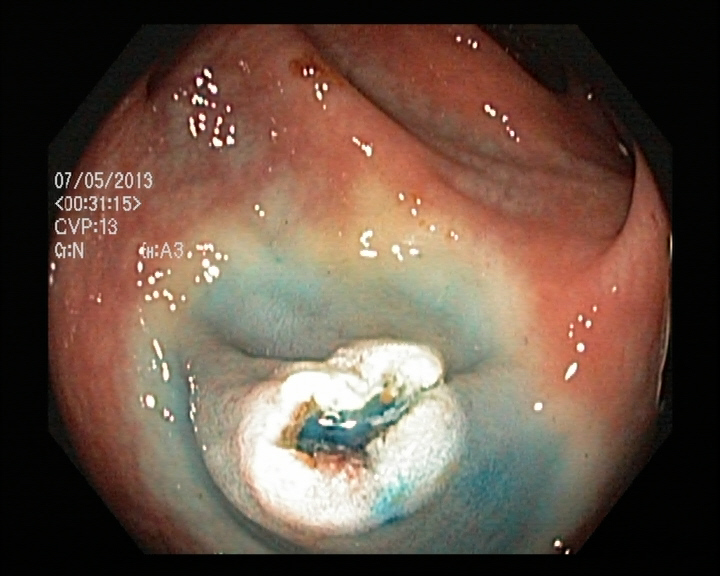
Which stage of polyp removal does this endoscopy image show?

dyed resection margin (post-polypectomy)